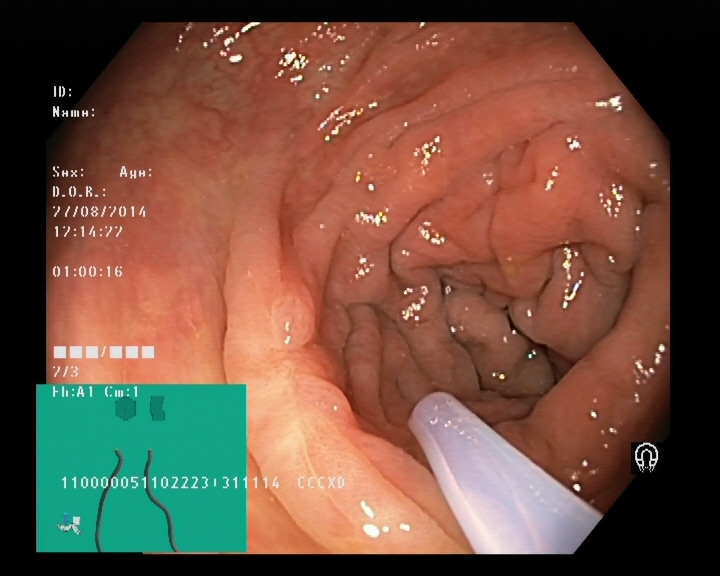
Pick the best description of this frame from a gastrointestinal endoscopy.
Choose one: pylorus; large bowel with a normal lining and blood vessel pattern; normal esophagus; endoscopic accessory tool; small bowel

endoscopic accessory tool